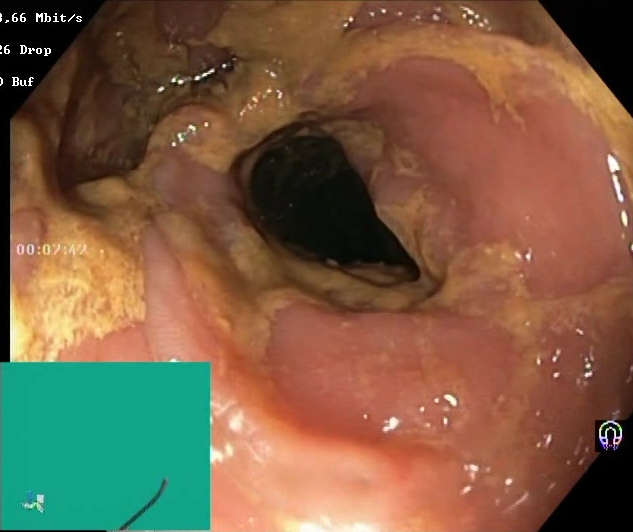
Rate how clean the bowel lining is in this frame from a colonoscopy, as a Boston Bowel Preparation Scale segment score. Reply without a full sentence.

Boston Bowel Preparation Scale score 0–1 (inadequate preparation)